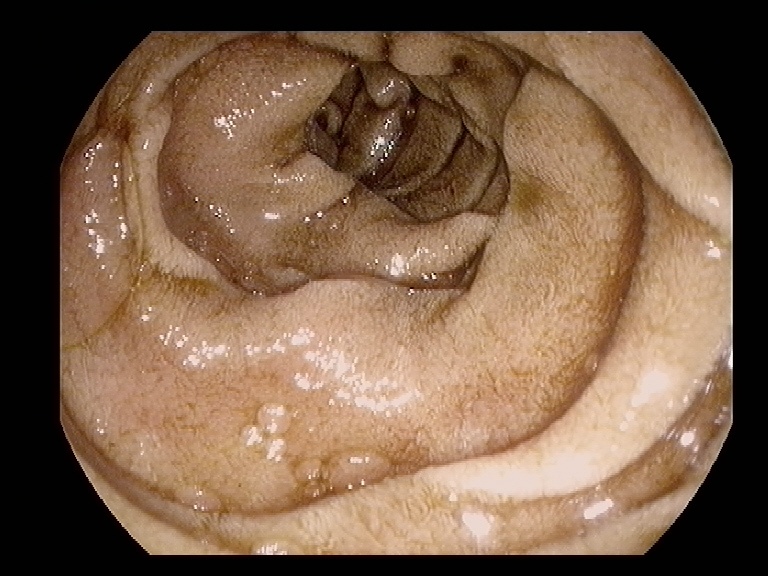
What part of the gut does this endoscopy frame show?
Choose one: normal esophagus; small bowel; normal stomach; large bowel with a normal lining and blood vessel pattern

small bowel